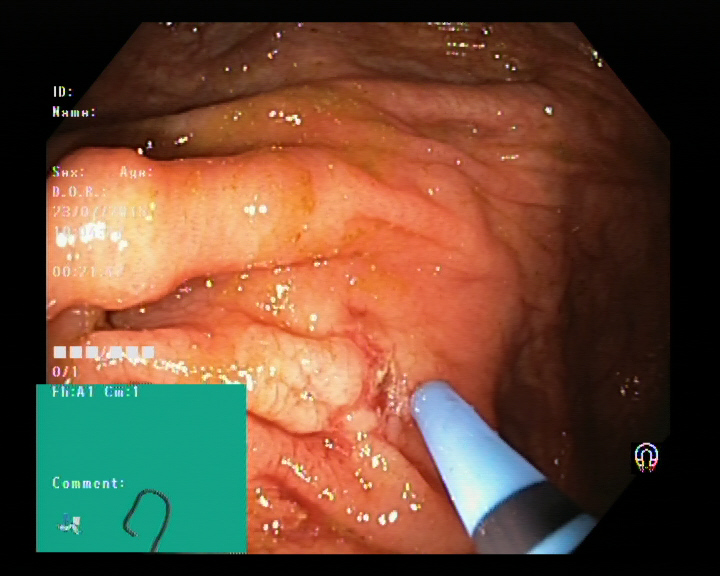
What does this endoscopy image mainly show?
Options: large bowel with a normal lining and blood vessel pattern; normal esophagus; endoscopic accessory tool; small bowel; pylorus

endoscopic accessory tool